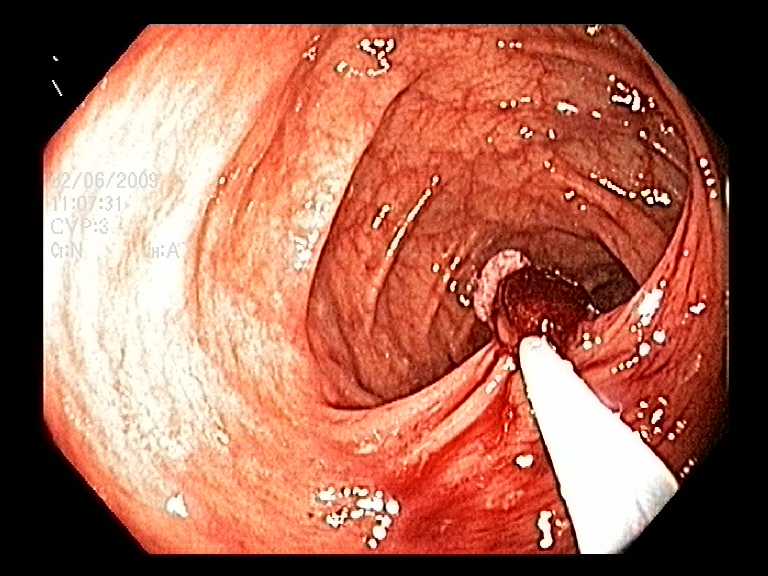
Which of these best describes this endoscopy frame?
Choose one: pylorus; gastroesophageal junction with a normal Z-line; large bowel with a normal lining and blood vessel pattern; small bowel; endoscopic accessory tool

endoscopic accessory tool